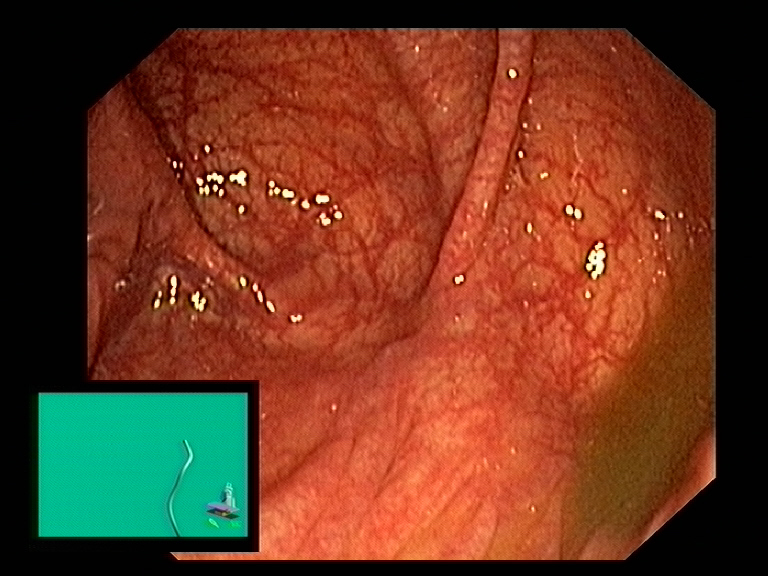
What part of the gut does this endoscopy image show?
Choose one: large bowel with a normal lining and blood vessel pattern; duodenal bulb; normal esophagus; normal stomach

large bowel with a normal lining and blood vessel pattern